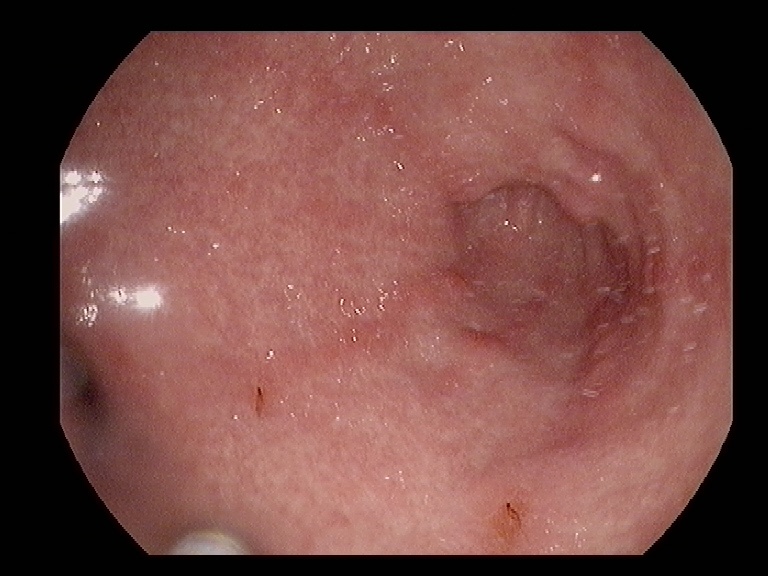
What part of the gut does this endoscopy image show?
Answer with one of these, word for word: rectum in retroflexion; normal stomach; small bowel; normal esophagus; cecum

normal stomach